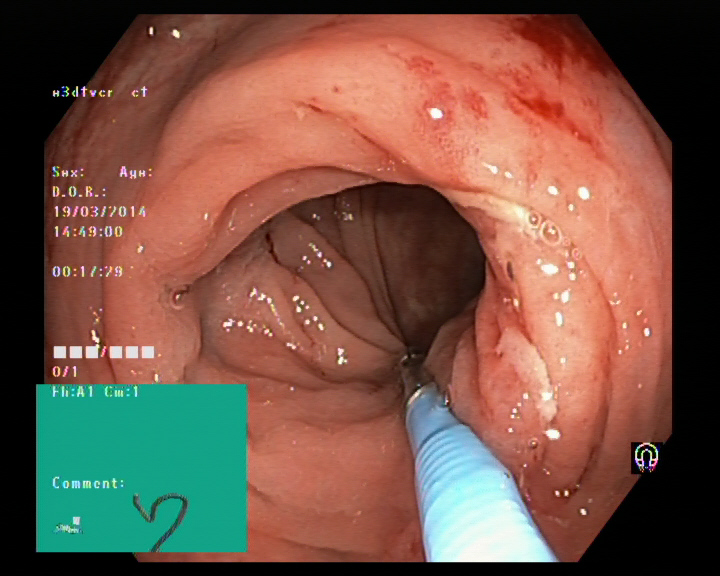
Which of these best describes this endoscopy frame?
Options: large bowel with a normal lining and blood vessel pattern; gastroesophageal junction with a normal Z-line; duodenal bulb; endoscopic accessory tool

endoscopic accessory tool